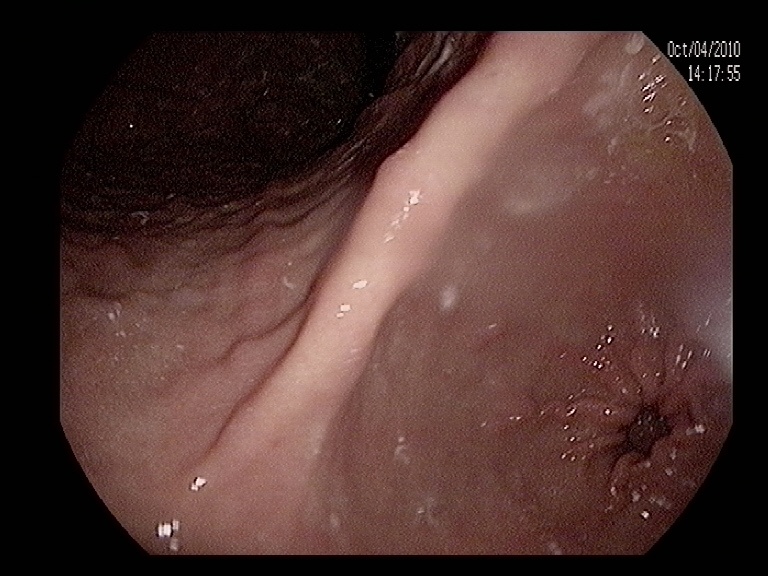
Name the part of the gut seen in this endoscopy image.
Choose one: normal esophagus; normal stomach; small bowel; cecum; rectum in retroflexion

normal stomach